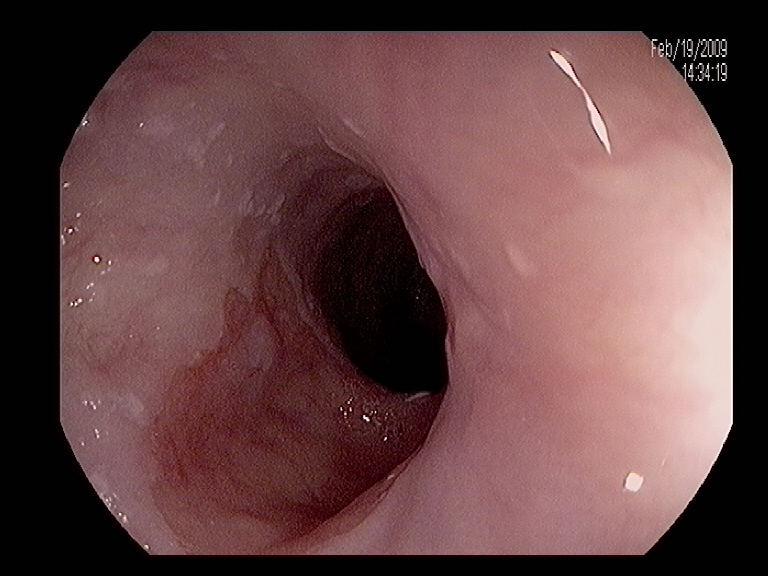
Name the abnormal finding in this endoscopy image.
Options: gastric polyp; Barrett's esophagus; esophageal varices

Barrett's esophagus